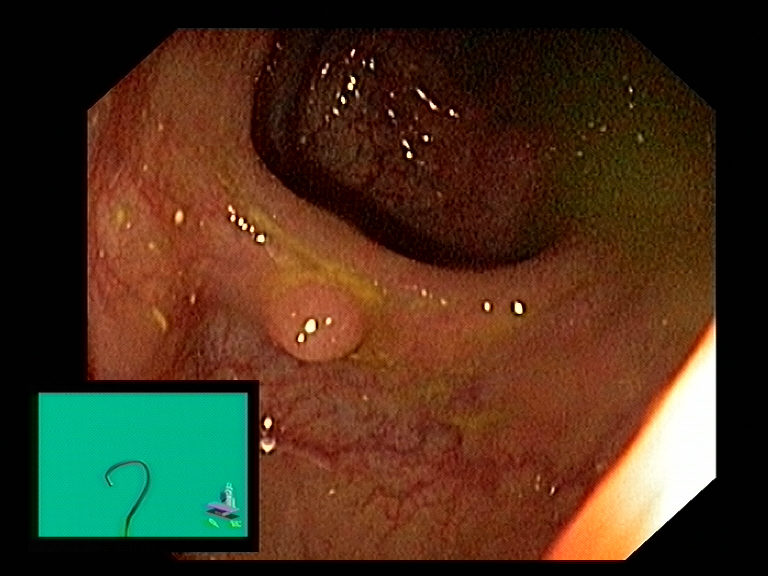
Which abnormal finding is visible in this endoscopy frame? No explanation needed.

colon polyp